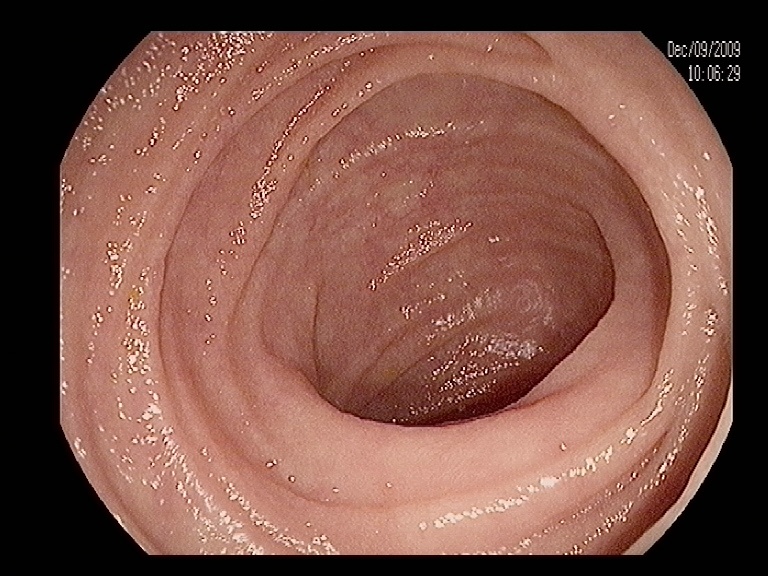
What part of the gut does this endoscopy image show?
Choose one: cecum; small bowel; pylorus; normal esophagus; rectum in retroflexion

small bowel